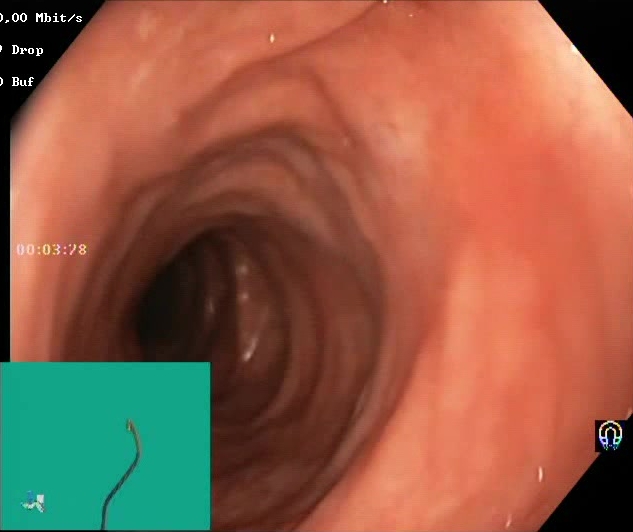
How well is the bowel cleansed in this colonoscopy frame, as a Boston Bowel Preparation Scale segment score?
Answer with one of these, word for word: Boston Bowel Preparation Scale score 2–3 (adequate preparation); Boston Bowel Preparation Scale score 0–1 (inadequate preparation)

Boston Bowel Preparation Scale score 2–3 (adequate preparation)